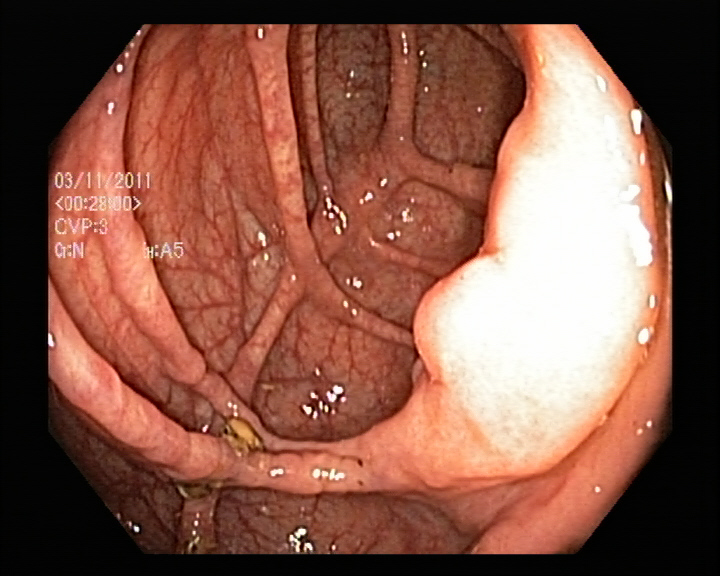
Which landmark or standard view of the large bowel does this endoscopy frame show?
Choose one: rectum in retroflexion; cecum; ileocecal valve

ileocecal valve